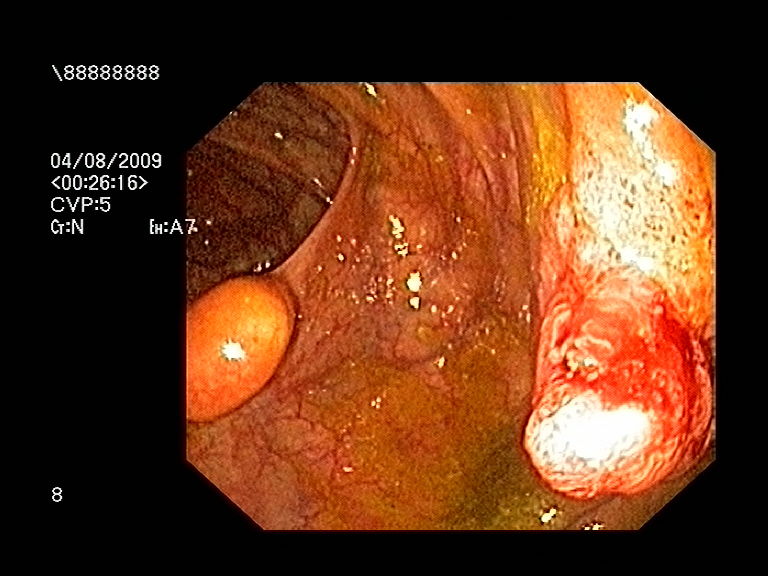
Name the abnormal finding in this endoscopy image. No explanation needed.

colon polyp